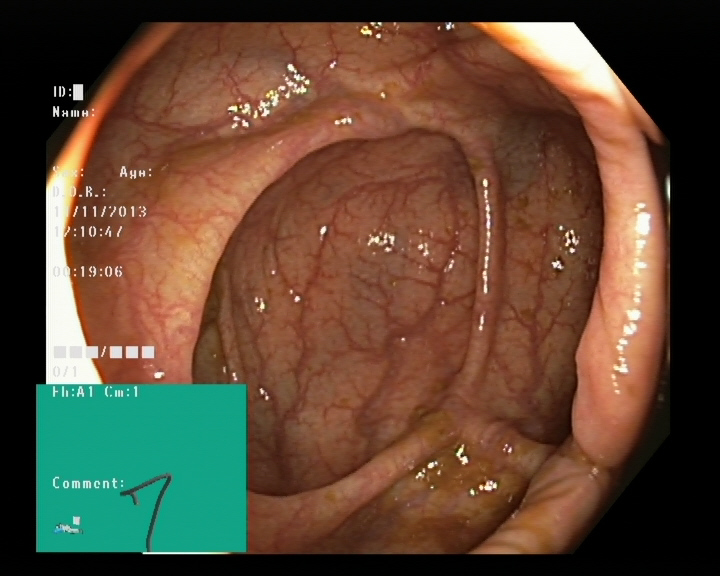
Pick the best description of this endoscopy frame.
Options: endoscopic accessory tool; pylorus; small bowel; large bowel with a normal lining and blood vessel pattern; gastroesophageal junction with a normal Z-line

large bowel with a normal lining and blood vessel pattern